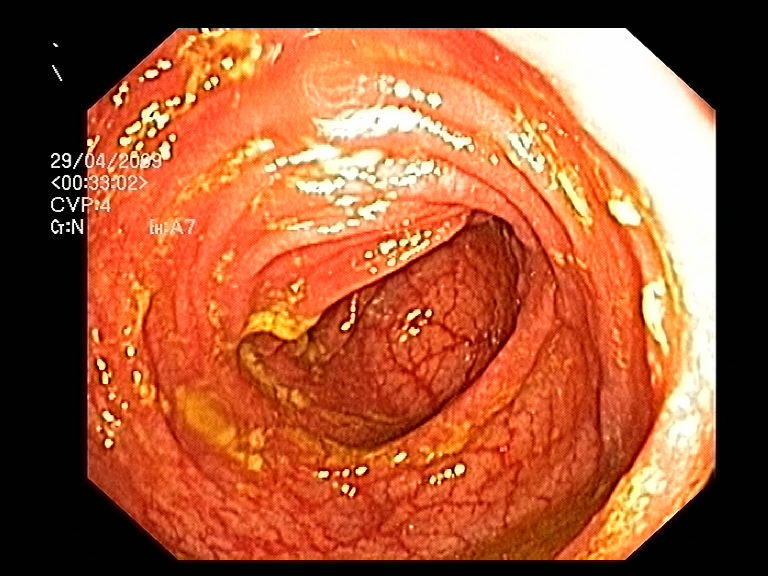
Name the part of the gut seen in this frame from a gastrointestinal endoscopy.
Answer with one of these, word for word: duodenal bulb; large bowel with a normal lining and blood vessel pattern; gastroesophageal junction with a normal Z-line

large bowel with a normal lining and blood vessel pattern